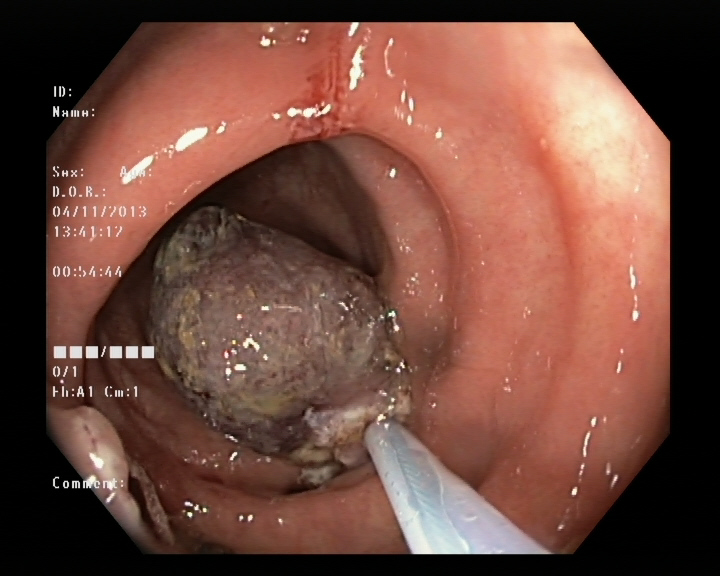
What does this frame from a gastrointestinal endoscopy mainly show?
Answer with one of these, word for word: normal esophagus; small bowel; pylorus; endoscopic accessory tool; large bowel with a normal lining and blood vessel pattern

endoscopic accessory tool